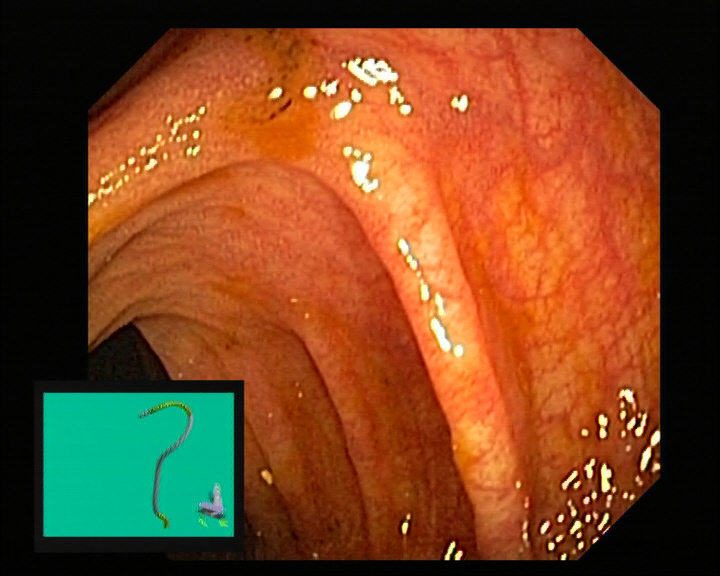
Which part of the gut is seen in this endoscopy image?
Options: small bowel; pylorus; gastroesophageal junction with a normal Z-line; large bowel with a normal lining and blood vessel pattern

large bowel with a normal lining and blood vessel pattern